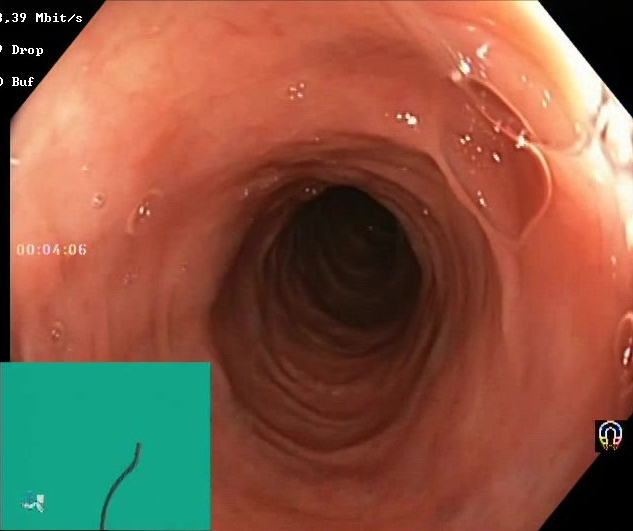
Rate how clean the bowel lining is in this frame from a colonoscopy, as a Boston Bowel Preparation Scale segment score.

Boston Bowel Preparation Scale score 2–3 (adequate preparation)